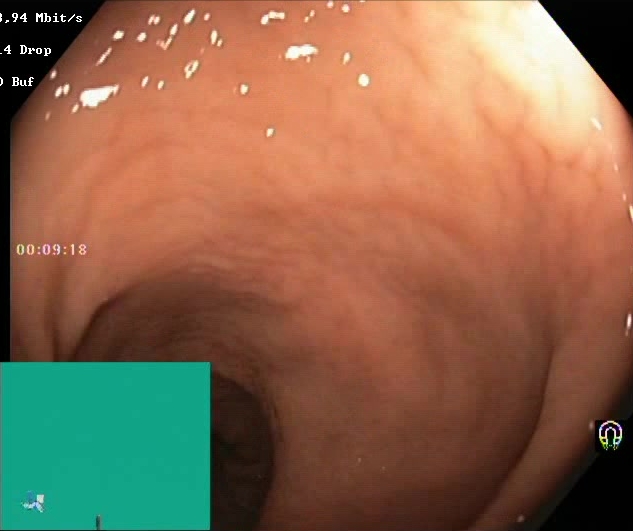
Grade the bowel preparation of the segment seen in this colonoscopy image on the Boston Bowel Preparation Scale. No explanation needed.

Boston Bowel Preparation Scale score 2–3 (adequate preparation)